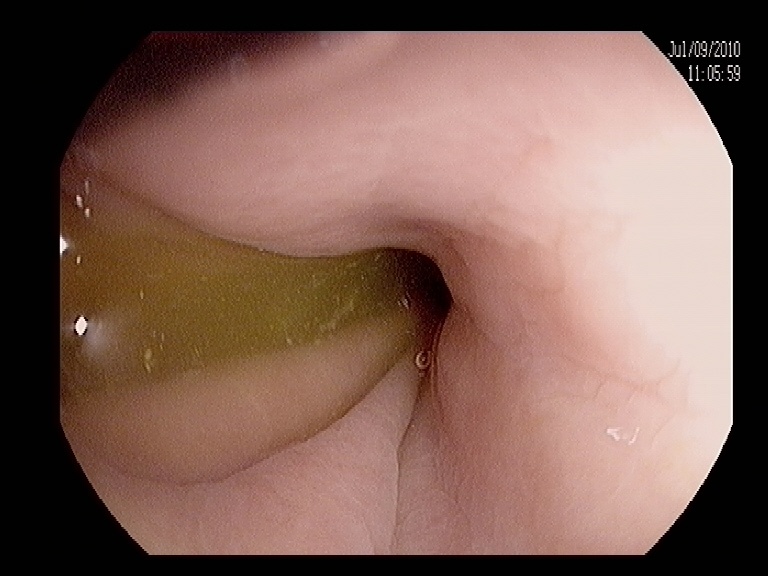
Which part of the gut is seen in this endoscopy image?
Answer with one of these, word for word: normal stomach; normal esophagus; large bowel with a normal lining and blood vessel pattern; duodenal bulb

normal stomach